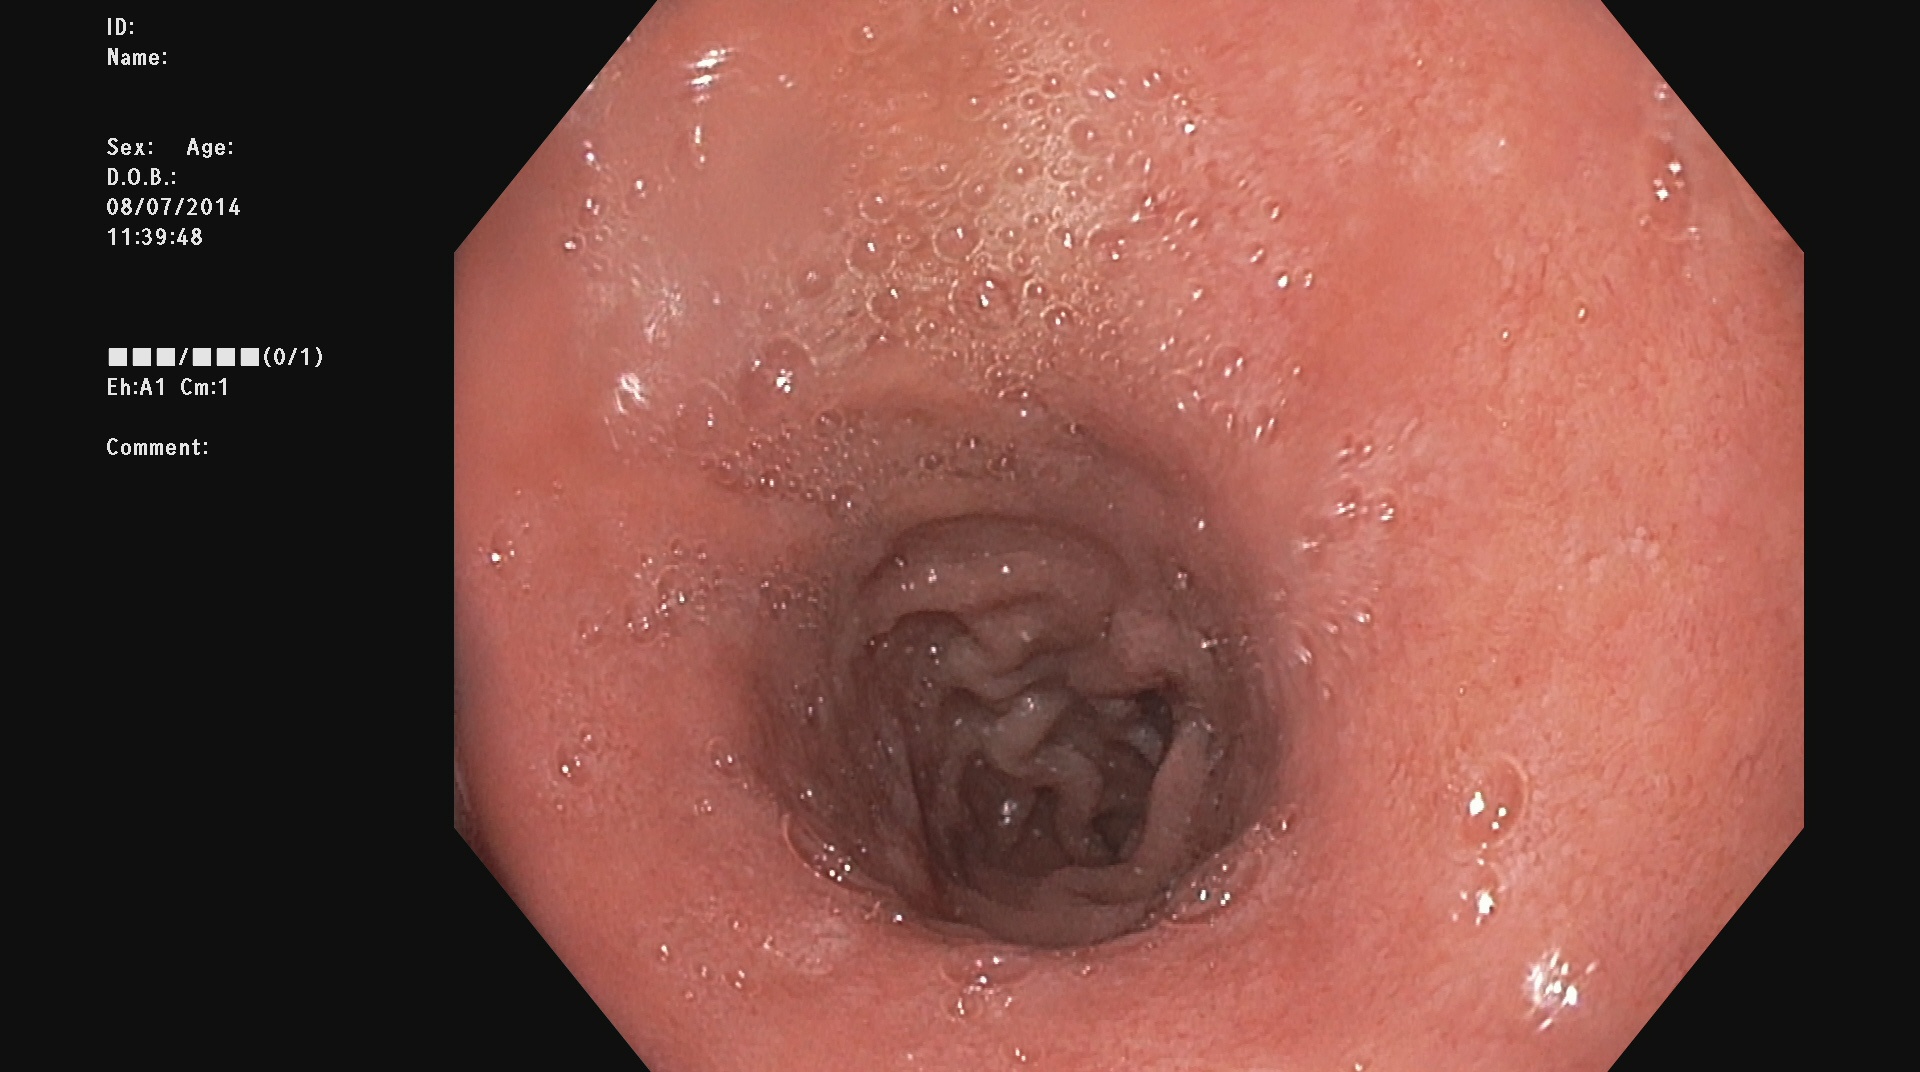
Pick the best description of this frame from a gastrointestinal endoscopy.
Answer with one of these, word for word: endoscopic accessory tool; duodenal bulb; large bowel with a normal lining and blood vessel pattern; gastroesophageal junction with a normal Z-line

duodenal bulb